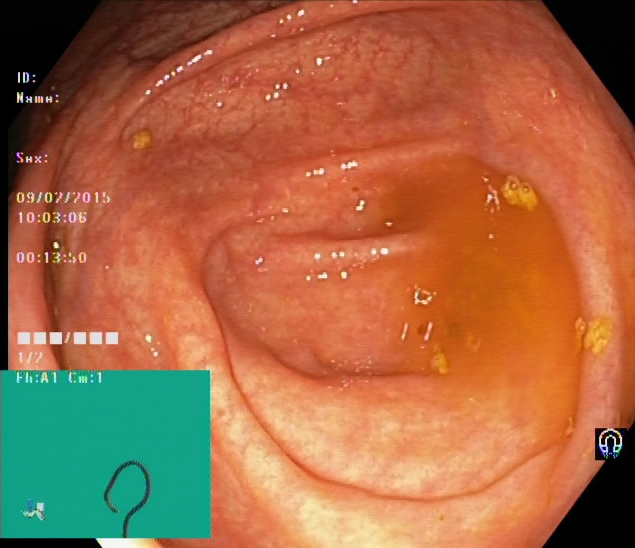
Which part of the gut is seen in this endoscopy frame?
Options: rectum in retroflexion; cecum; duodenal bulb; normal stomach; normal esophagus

cecum